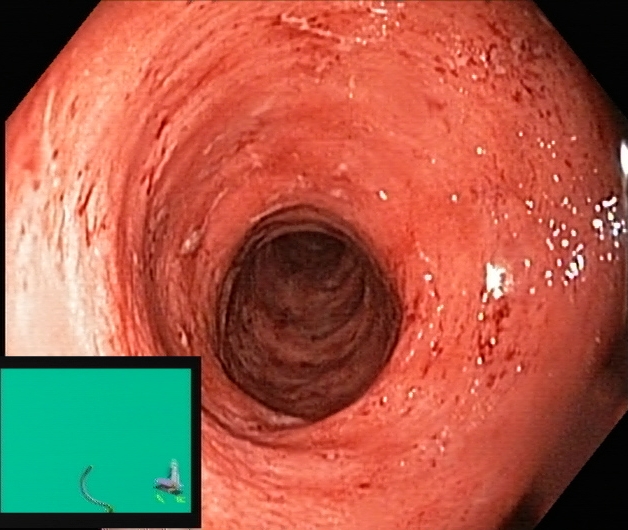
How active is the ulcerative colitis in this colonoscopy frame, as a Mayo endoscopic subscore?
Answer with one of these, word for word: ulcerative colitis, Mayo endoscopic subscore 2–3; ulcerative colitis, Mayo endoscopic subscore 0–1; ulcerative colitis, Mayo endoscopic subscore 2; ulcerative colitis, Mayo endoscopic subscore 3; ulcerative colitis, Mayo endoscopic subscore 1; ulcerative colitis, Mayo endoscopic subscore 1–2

ulcerative colitis, Mayo endoscopic subscore 2